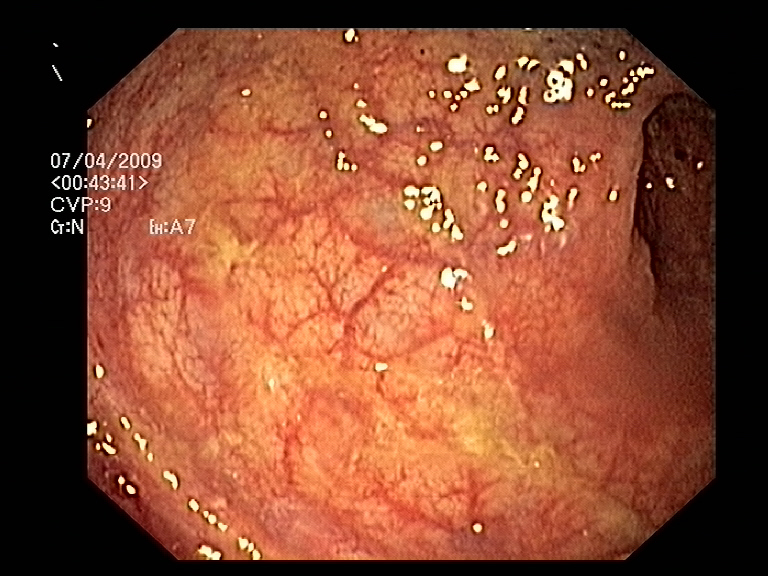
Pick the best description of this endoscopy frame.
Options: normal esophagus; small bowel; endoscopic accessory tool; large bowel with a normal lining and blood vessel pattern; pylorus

large bowel with a normal lining and blood vessel pattern